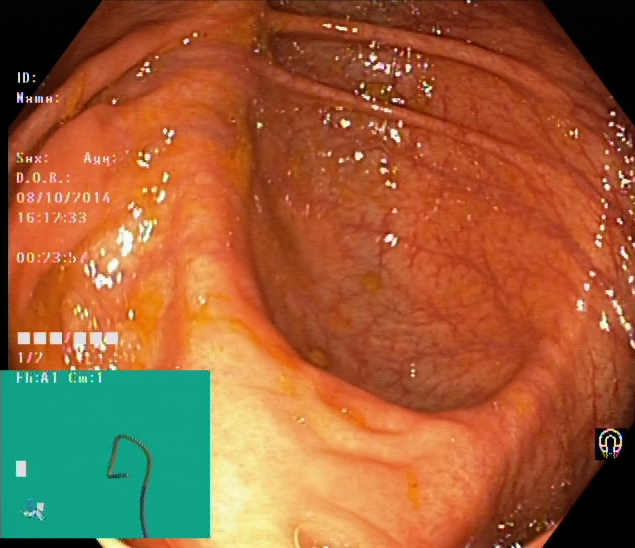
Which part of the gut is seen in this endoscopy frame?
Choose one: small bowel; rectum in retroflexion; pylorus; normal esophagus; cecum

cecum